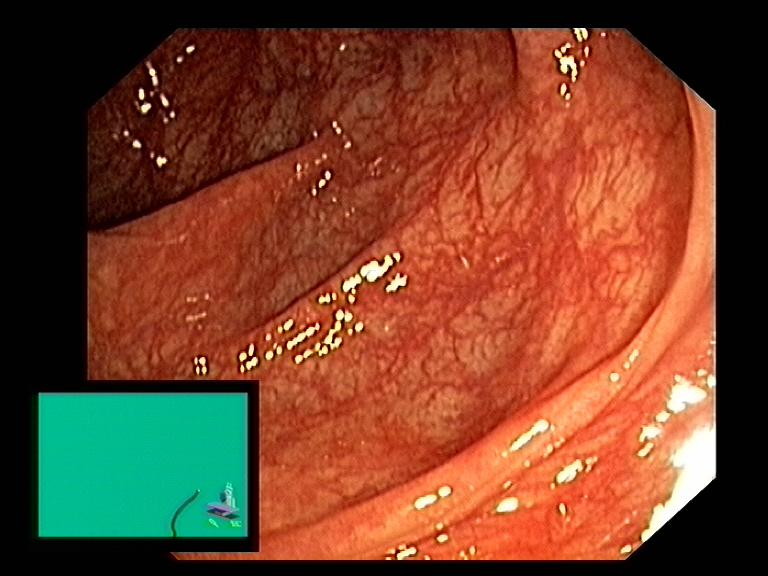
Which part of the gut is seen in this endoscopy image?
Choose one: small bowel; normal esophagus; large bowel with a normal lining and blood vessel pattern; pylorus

large bowel with a normal lining and blood vessel pattern